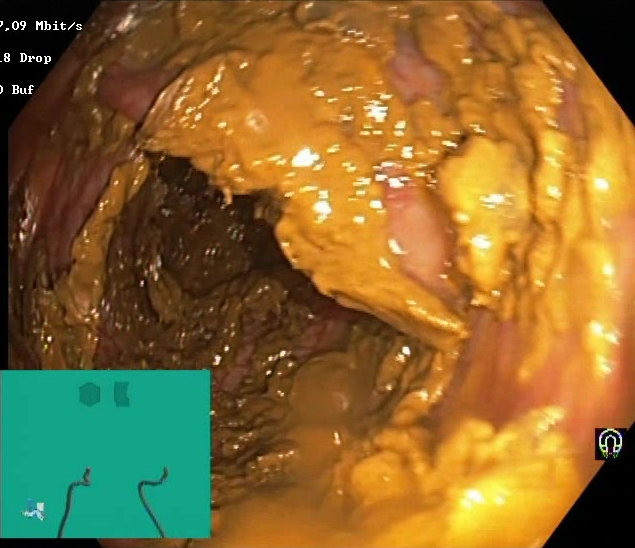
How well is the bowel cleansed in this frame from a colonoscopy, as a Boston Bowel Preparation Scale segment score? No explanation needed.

Boston Bowel Preparation Scale score 0–1 (inadequate preparation)